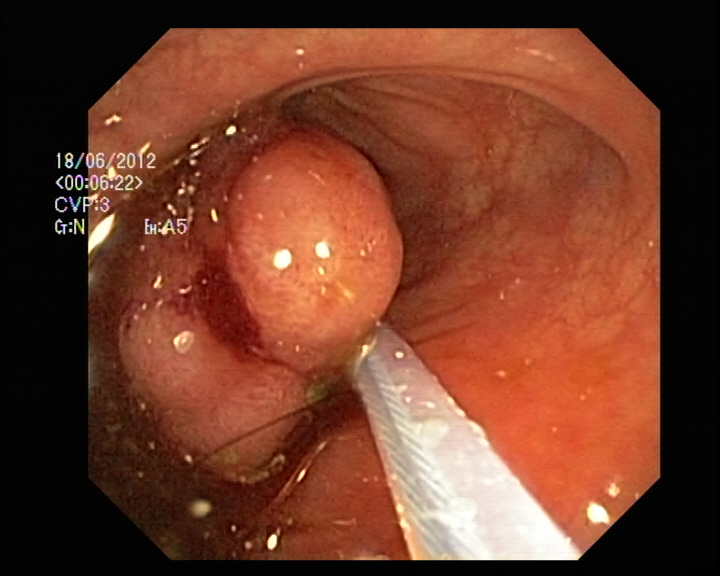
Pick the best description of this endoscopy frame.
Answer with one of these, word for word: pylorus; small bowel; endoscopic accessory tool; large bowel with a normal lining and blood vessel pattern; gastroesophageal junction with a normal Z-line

endoscopic accessory tool